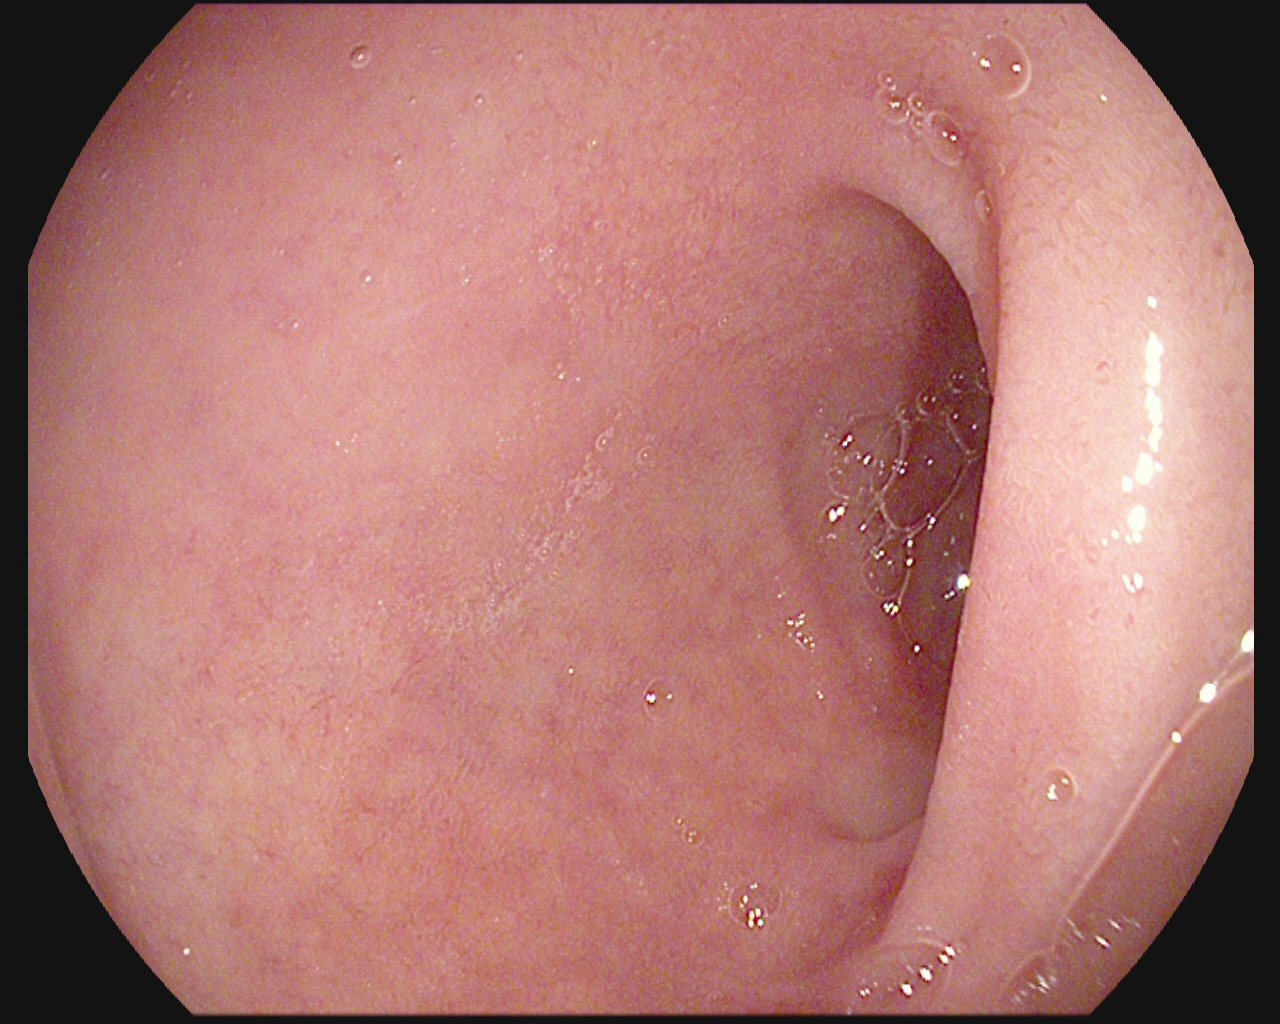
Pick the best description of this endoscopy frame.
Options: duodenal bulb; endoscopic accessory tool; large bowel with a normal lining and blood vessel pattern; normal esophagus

duodenal bulb